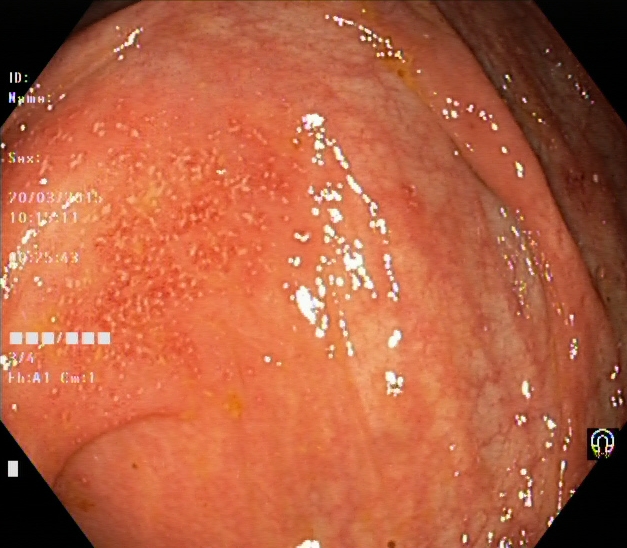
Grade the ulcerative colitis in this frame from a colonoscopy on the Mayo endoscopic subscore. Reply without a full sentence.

ulcerative colitis, Mayo endoscopic subscore 1